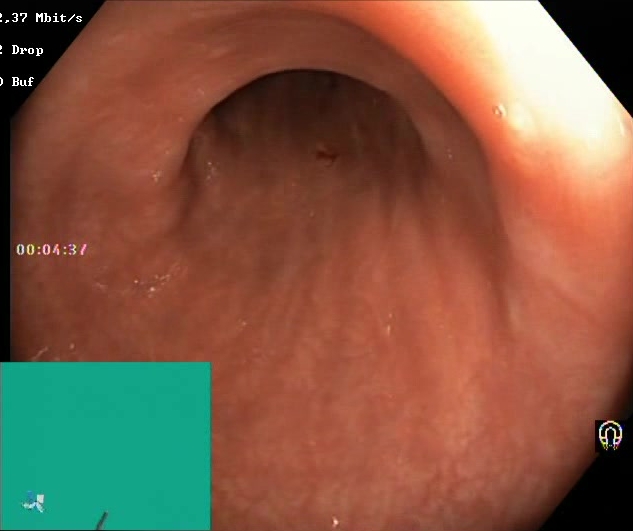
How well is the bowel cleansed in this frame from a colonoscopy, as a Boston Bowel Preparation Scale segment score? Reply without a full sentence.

Boston Bowel Preparation Scale score 2–3 (adequate preparation)